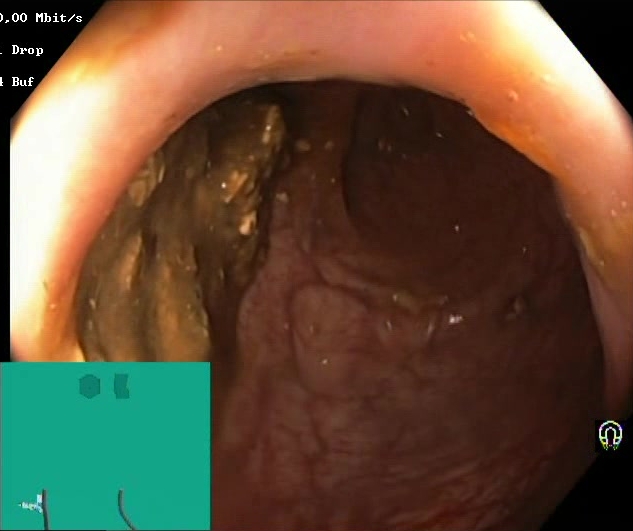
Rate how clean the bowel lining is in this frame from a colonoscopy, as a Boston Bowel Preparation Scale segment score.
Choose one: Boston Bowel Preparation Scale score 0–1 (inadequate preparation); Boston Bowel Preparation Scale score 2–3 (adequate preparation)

Boston Bowel Preparation Scale score 0–1 (inadequate preparation)